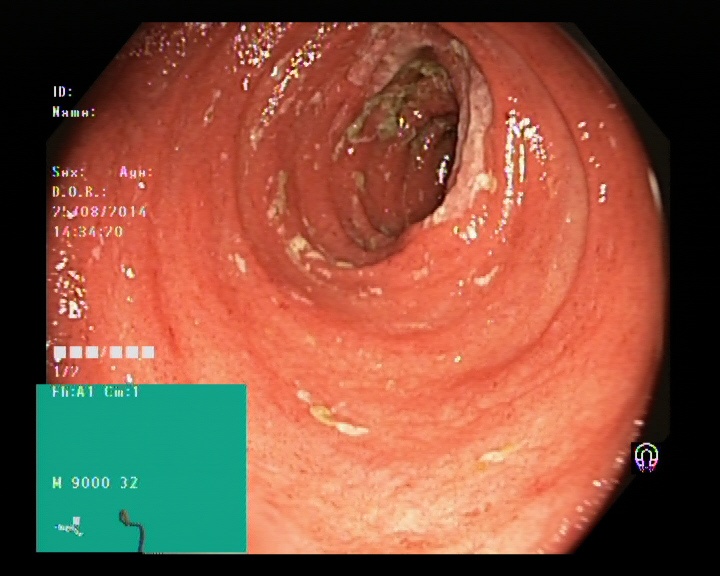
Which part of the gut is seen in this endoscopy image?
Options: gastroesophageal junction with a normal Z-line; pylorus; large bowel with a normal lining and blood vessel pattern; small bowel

large bowel with a normal lining and blood vessel pattern